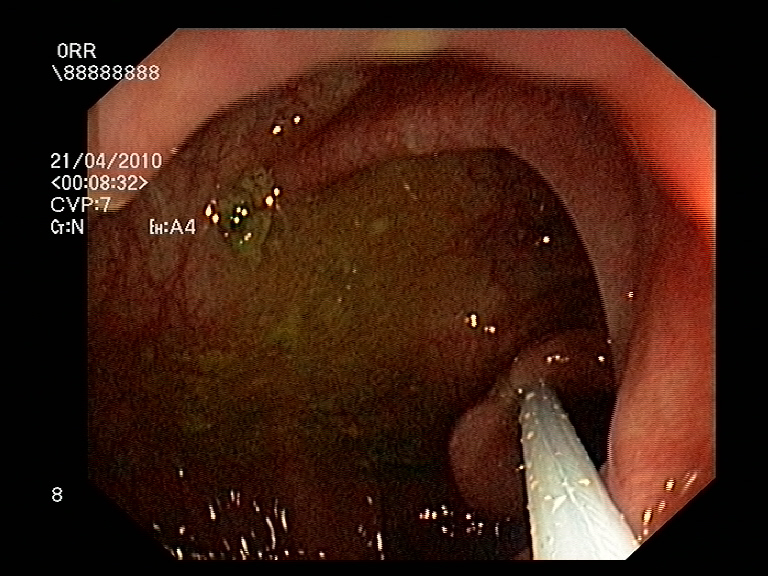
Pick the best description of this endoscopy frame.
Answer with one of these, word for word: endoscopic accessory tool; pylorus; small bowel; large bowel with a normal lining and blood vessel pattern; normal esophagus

endoscopic accessory tool